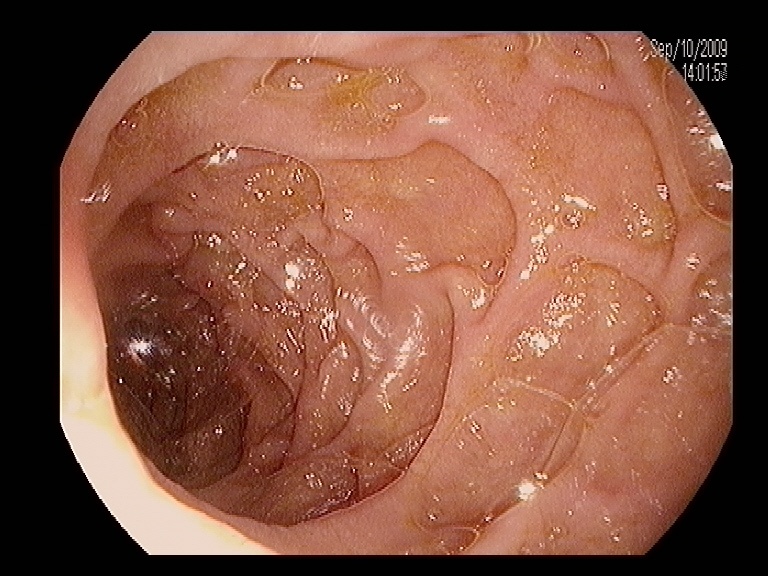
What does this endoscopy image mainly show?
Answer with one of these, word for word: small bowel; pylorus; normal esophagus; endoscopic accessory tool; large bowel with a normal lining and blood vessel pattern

small bowel